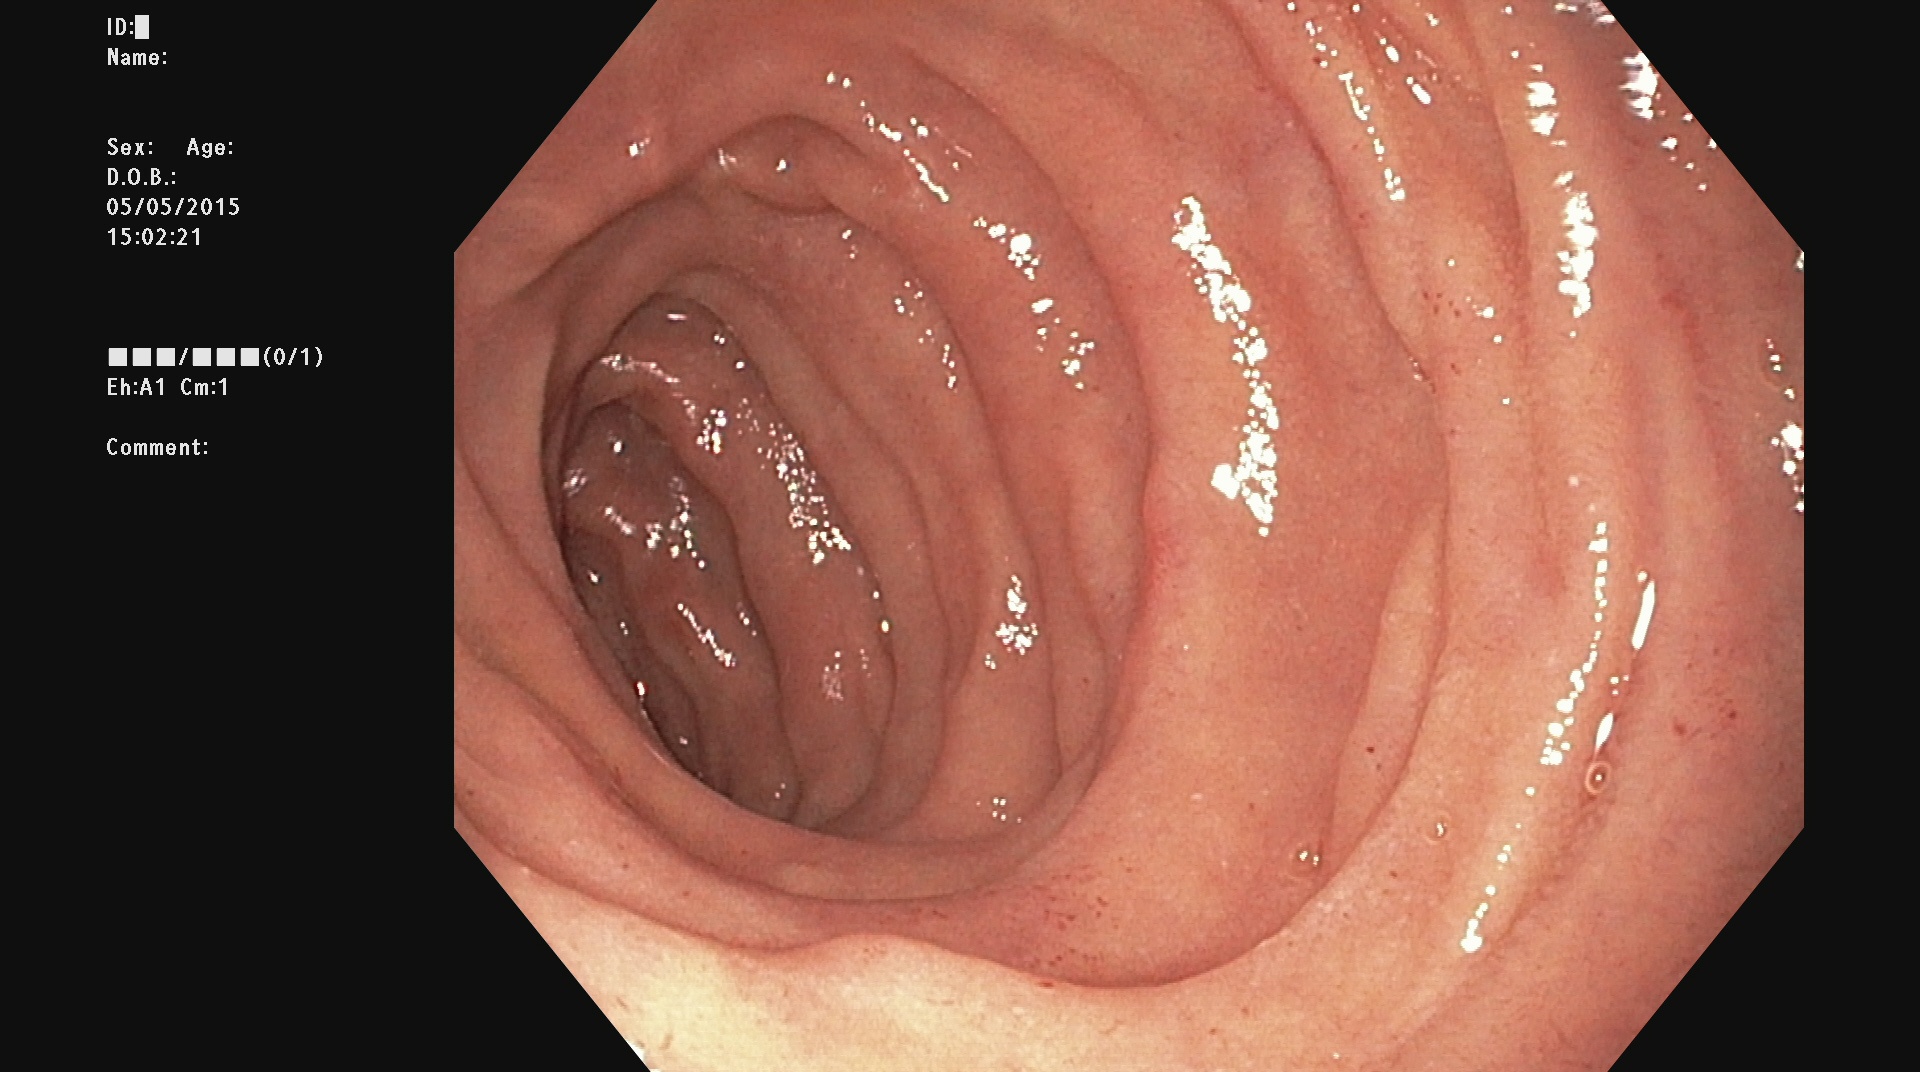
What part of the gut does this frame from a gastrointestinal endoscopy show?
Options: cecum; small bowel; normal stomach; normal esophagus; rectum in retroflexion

small bowel